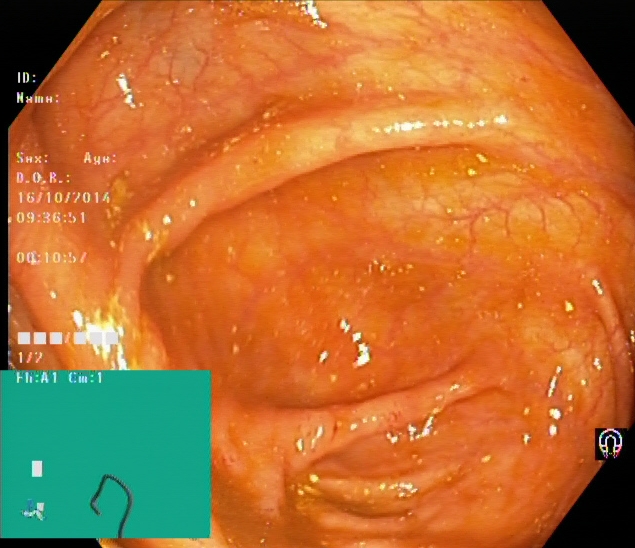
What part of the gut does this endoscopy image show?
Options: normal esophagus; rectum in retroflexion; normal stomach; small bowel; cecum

cecum